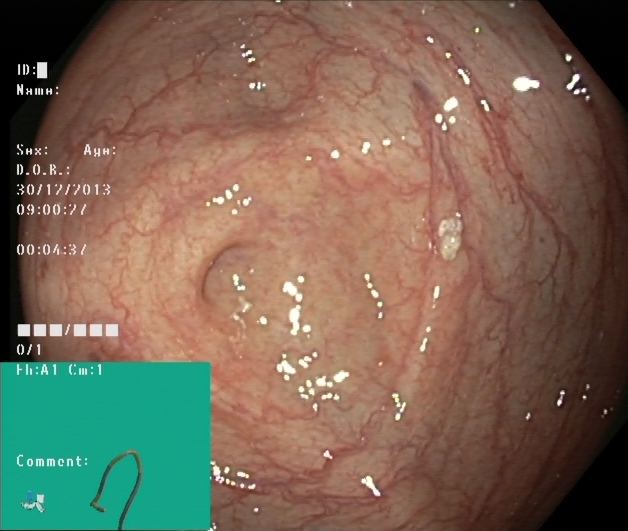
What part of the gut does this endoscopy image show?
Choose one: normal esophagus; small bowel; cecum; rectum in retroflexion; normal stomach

cecum